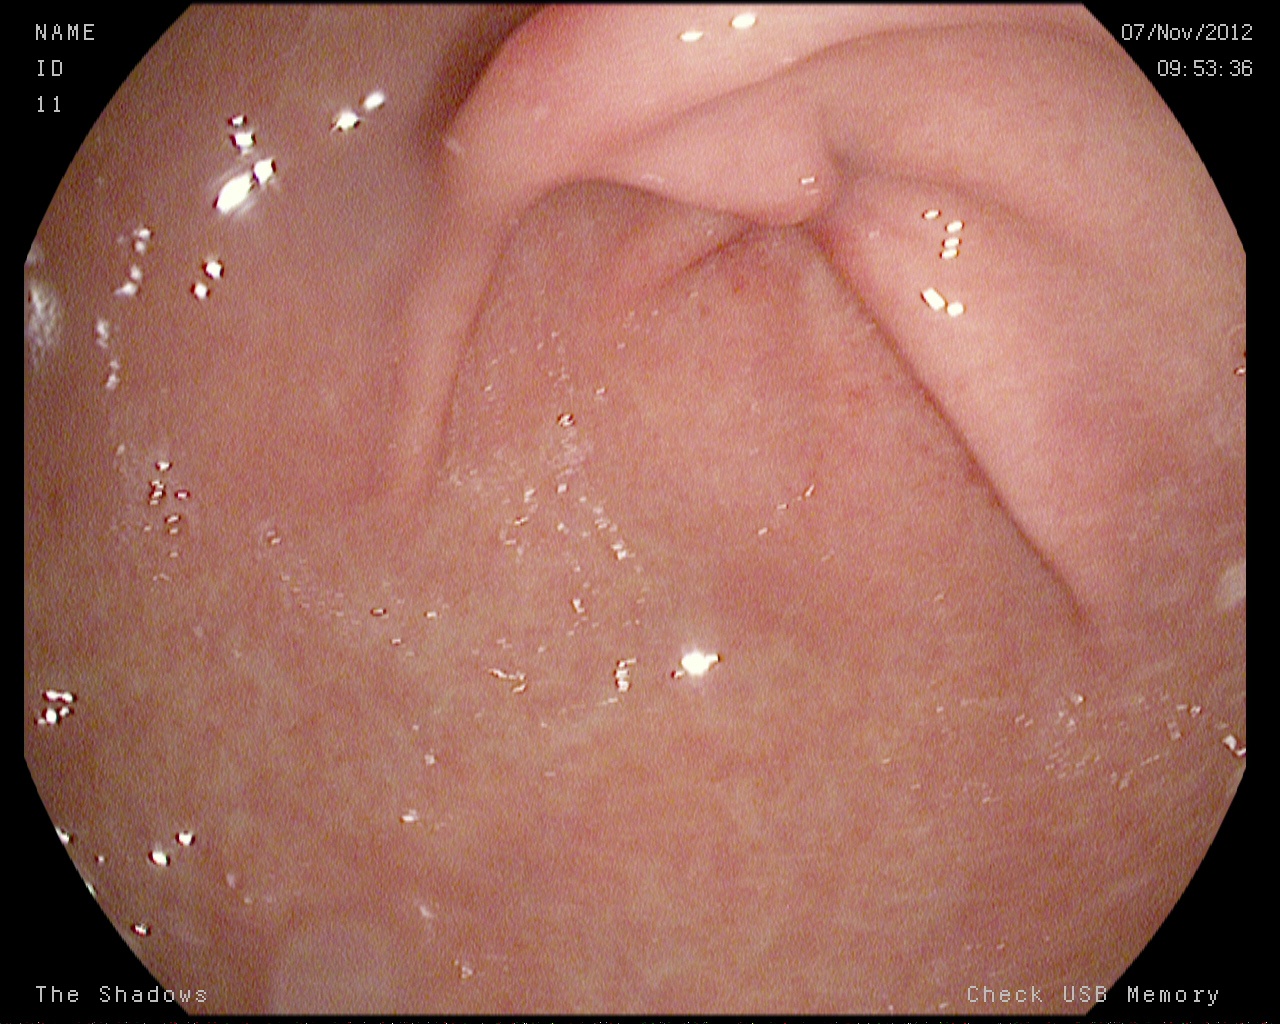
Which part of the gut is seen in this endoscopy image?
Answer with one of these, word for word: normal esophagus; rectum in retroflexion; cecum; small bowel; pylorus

pylorus